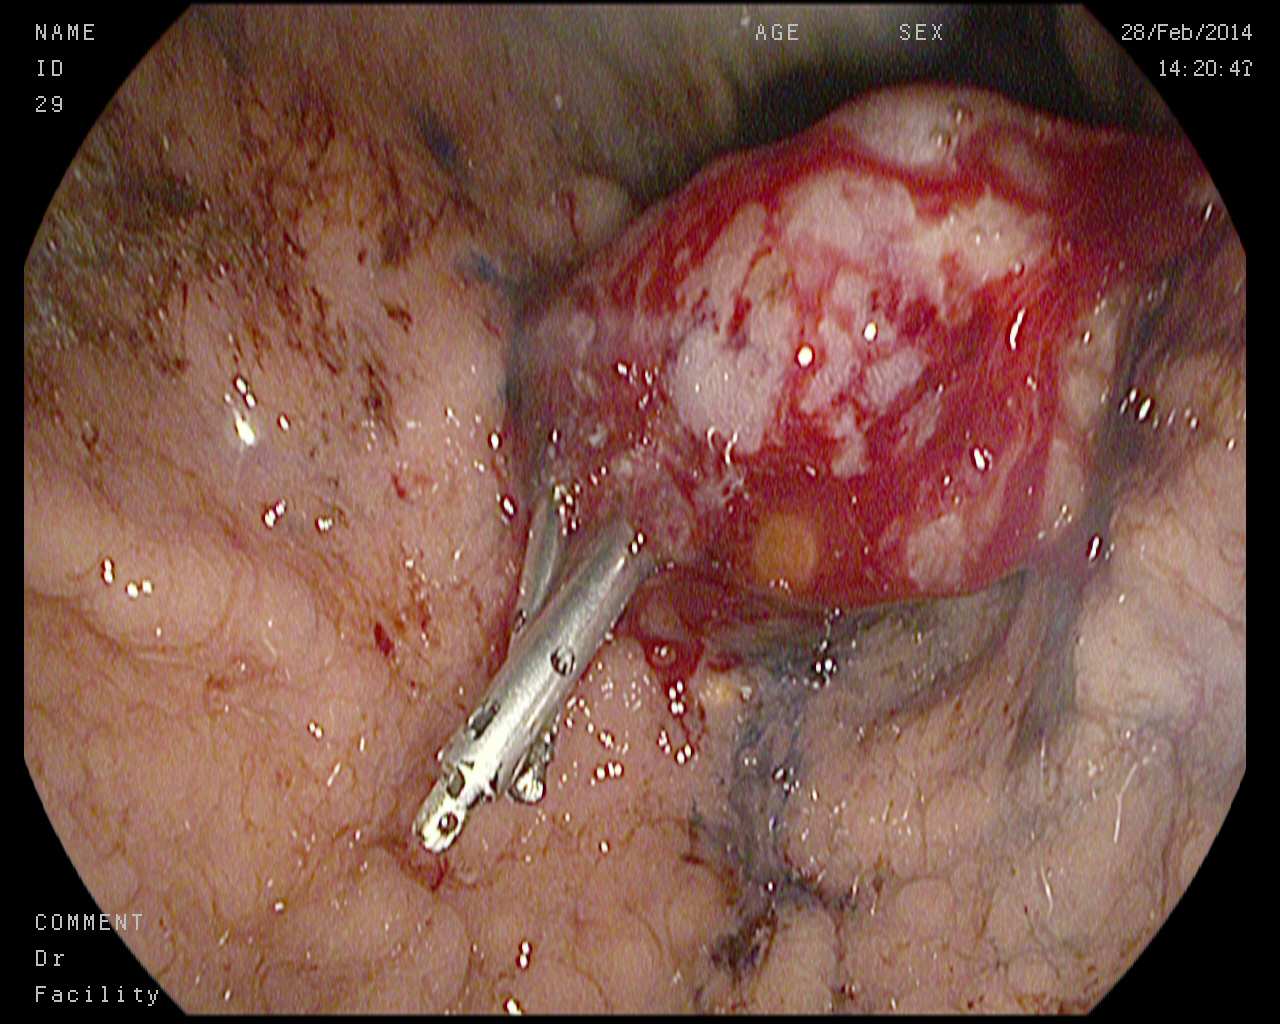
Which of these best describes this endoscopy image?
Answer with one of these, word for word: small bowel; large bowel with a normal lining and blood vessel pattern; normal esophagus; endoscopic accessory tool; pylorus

endoscopic accessory tool